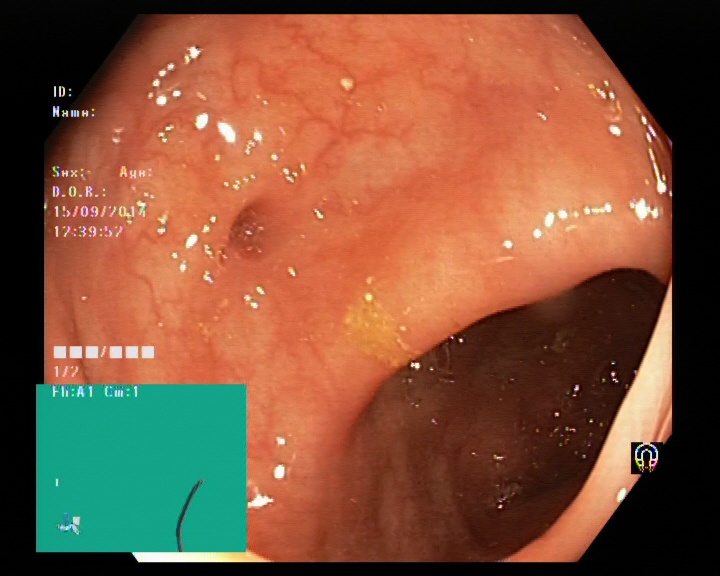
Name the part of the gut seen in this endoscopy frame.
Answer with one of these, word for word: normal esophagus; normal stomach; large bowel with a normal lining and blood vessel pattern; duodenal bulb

large bowel with a normal lining and blood vessel pattern